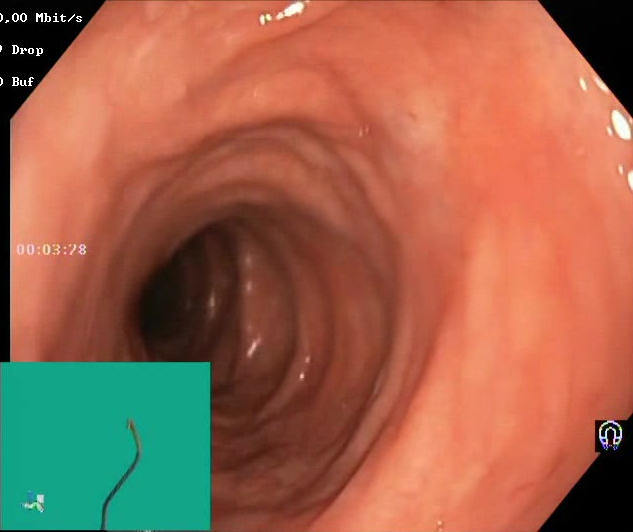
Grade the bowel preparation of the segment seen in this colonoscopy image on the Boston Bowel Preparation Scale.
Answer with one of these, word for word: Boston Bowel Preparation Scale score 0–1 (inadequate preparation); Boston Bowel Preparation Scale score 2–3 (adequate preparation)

Boston Bowel Preparation Scale score 2–3 (adequate preparation)